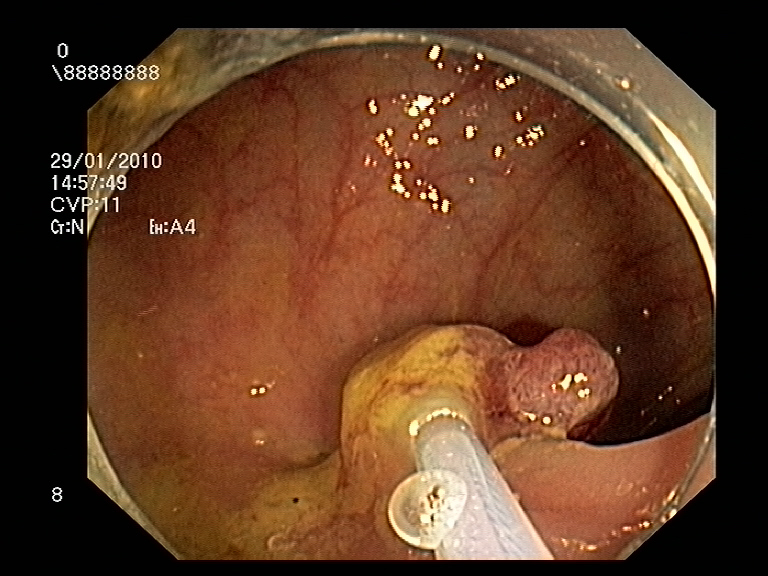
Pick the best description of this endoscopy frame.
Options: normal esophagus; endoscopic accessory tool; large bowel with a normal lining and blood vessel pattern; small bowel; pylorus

endoscopic accessory tool